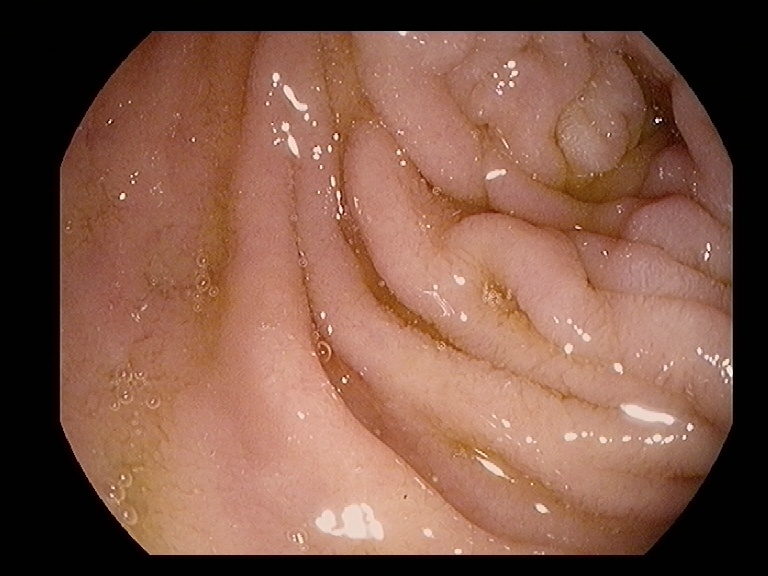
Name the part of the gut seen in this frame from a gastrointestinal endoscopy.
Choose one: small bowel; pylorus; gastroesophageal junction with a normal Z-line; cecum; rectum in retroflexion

small bowel